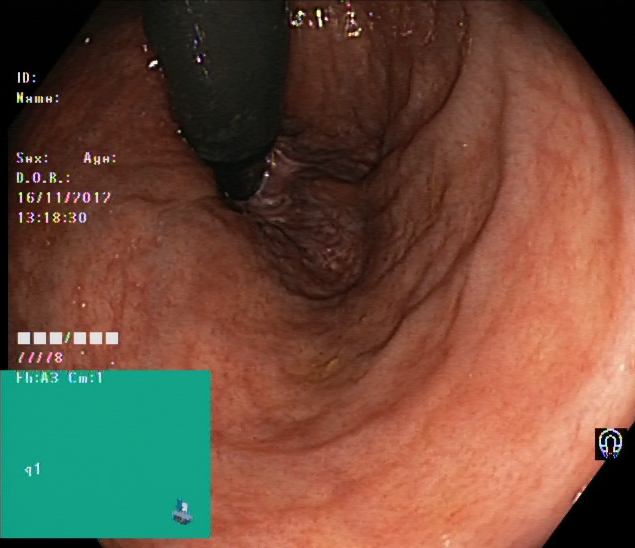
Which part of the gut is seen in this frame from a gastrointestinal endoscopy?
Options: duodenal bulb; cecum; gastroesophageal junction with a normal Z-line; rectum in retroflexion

rectum in retroflexion